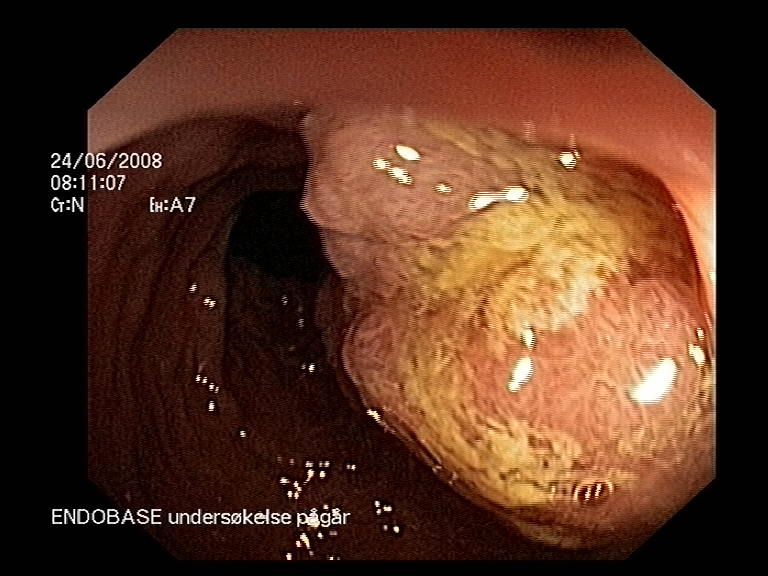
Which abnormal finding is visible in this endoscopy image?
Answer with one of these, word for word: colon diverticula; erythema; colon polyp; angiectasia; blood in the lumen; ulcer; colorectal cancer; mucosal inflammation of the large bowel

colon polyp